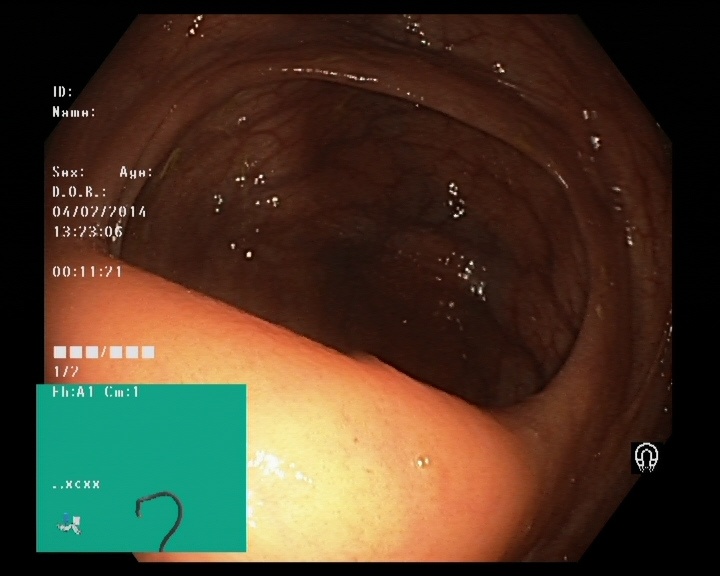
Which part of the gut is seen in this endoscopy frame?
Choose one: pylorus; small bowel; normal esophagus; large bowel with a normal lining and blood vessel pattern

large bowel with a normal lining and blood vessel pattern